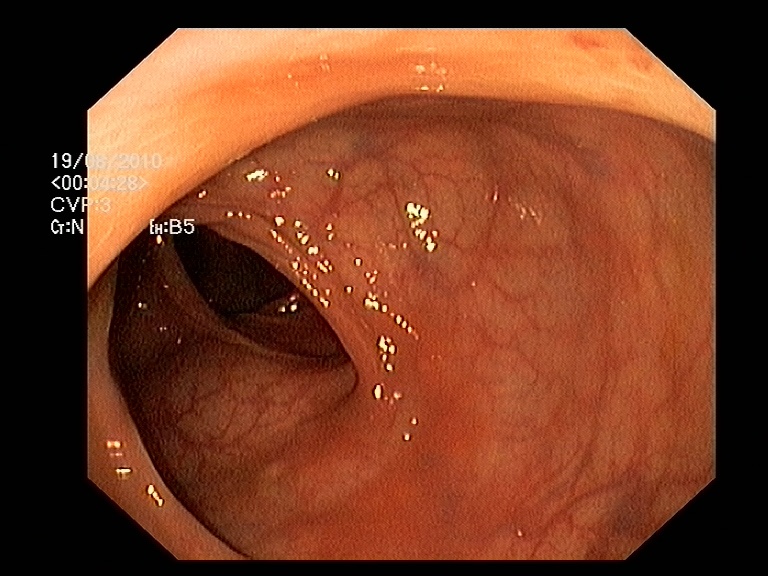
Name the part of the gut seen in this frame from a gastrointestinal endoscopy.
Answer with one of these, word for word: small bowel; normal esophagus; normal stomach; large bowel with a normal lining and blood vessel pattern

large bowel with a normal lining and blood vessel pattern